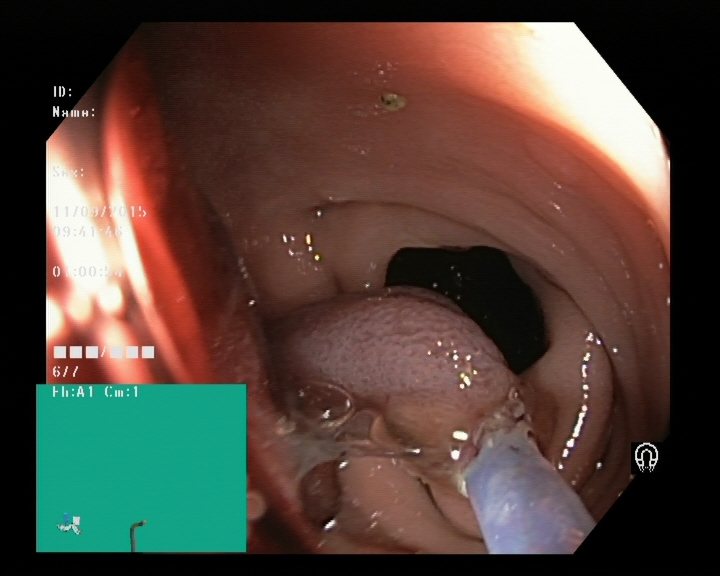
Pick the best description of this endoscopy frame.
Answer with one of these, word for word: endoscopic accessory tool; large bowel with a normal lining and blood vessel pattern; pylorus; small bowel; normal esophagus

endoscopic accessory tool